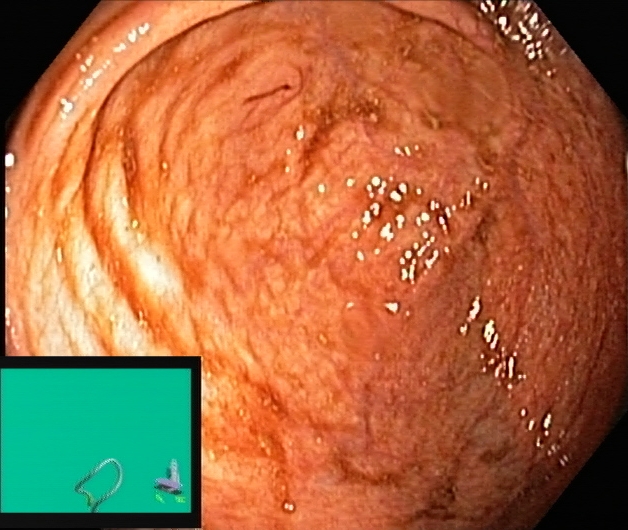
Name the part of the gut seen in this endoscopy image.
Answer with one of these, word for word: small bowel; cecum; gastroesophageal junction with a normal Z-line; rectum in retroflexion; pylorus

cecum